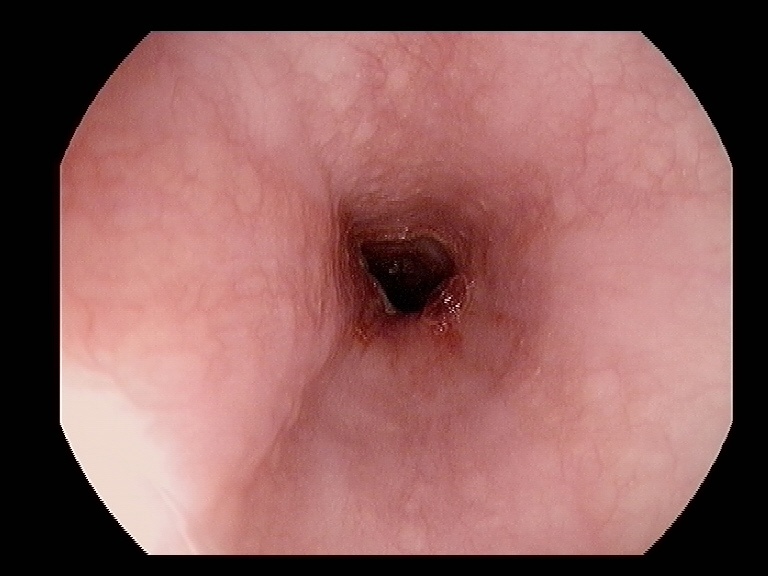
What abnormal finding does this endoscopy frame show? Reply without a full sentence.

esophagitis